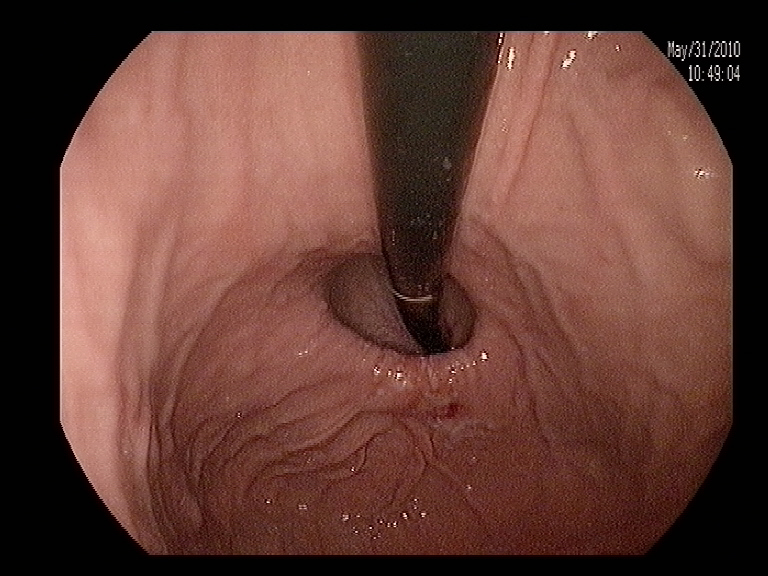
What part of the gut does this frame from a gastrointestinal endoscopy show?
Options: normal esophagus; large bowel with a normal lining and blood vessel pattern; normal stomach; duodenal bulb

normal stomach